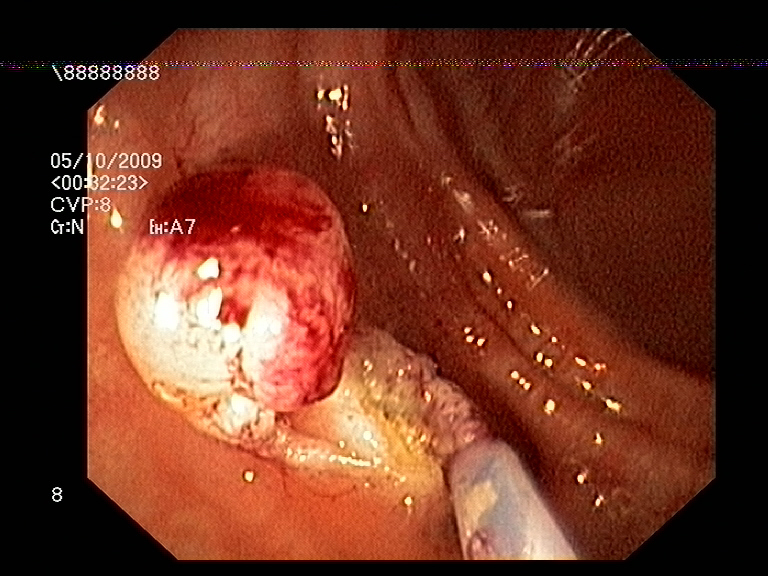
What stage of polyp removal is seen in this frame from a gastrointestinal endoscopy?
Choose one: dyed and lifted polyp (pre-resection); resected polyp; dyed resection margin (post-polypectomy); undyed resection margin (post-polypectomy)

resected polyp